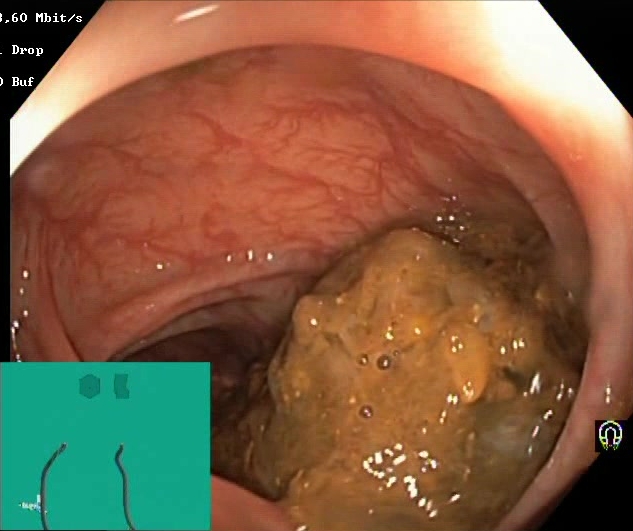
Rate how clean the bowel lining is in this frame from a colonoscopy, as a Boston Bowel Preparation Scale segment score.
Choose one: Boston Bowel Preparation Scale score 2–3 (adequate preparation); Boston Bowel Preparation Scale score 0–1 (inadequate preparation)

Boston Bowel Preparation Scale score 0–1 (inadequate preparation)